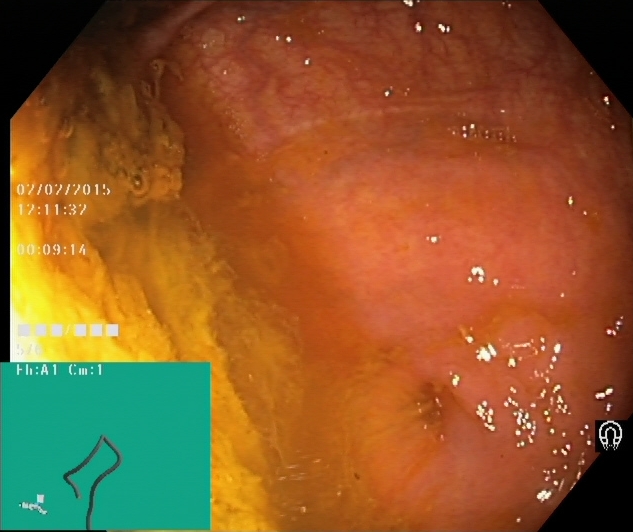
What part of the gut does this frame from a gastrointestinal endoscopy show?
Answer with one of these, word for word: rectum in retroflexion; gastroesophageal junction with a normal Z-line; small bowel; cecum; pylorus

cecum